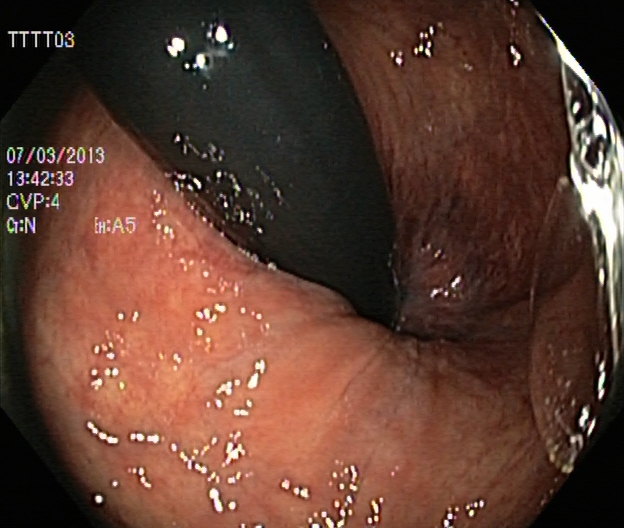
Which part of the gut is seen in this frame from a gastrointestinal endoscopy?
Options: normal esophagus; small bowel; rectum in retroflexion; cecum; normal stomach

rectum in retroflexion